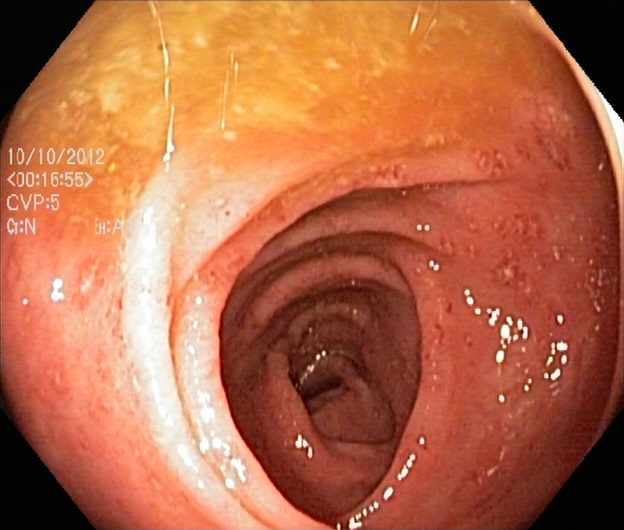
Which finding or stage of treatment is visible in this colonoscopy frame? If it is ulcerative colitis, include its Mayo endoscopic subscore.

ulcerative colitis, Mayo endoscopic subscore 2